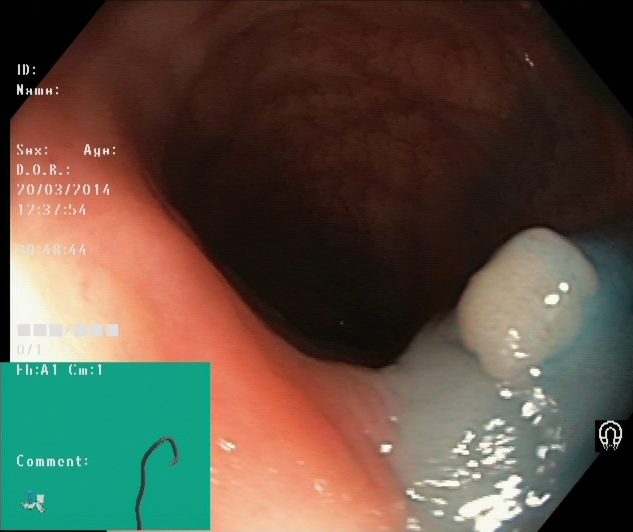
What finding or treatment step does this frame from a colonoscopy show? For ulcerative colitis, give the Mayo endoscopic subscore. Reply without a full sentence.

dyed and lifted polyp (pre-resection)